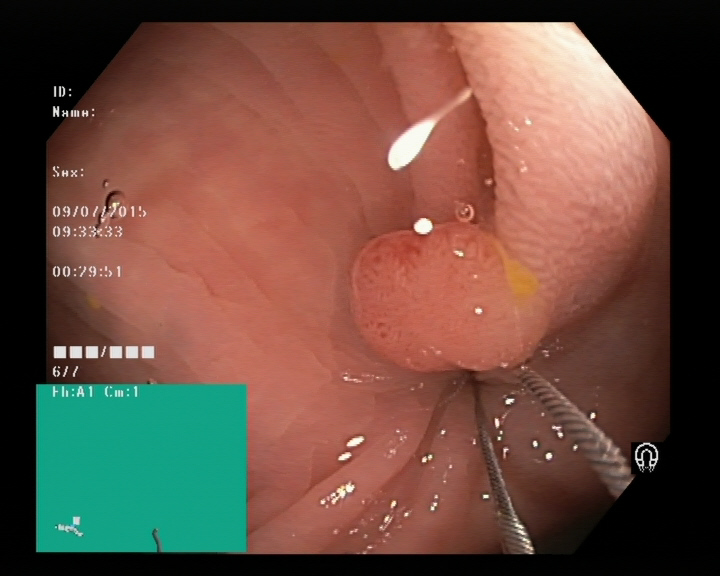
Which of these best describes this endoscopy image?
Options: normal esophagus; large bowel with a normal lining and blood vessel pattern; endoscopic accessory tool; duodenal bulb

endoscopic accessory tool